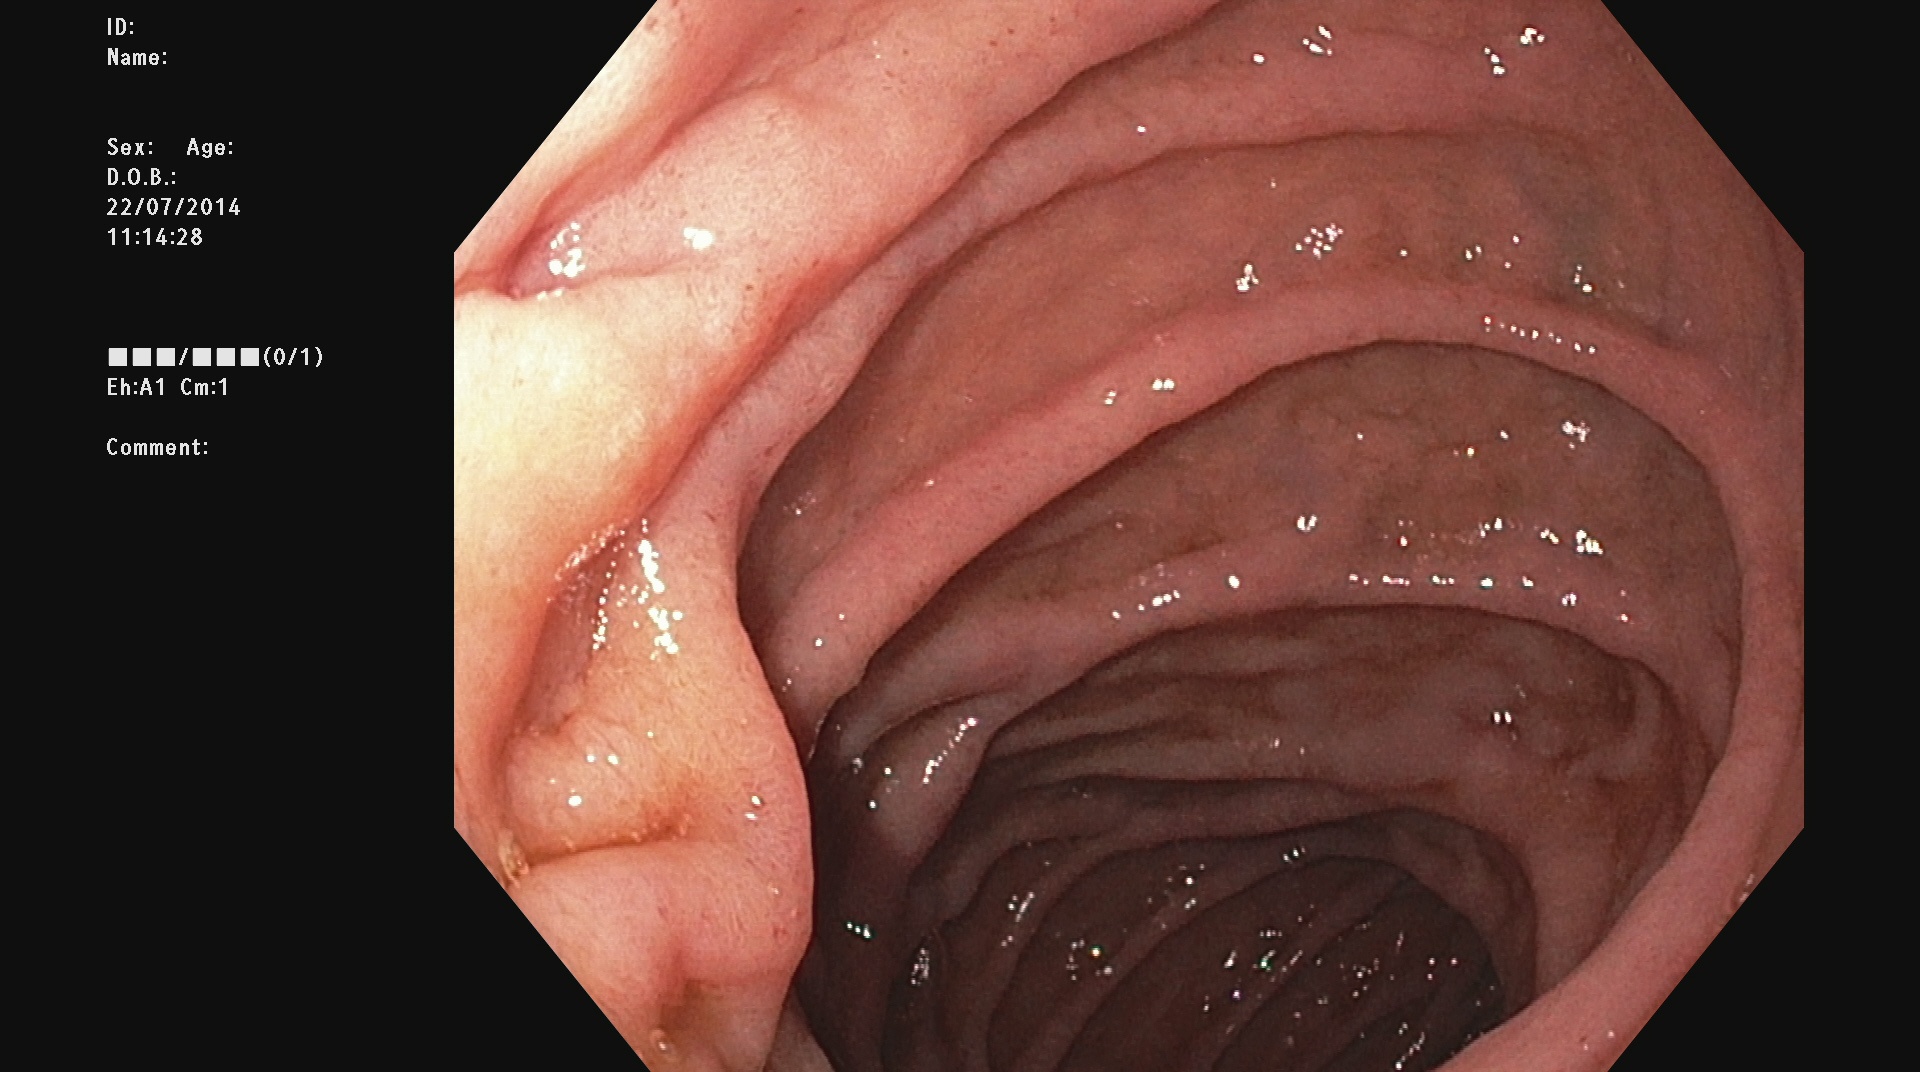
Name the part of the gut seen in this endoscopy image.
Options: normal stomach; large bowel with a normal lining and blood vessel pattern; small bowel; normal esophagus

small bowel